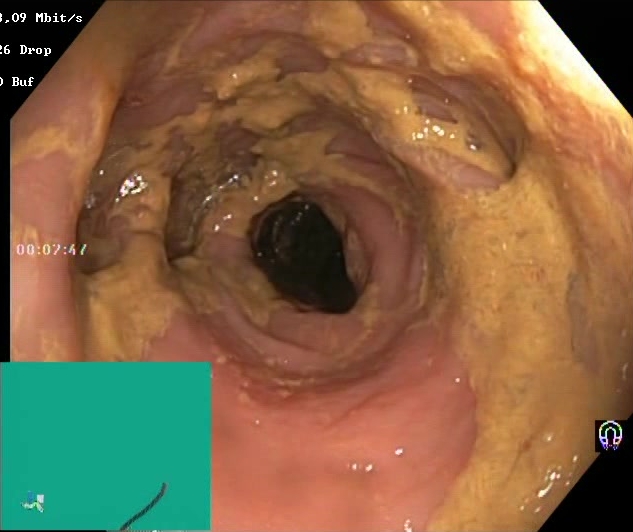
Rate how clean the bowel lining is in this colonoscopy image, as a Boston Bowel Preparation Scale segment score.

Boston Bowel Preparation Scale score 0–1 (inadequate preparation)